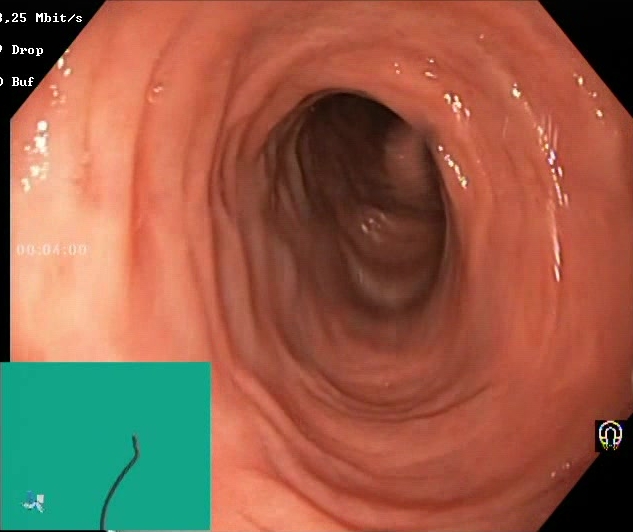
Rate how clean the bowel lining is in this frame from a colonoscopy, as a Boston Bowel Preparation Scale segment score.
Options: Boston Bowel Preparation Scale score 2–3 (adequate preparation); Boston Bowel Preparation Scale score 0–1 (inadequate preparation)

Boston Bowel Preparation Scale score 2–3 (adequate preparation)